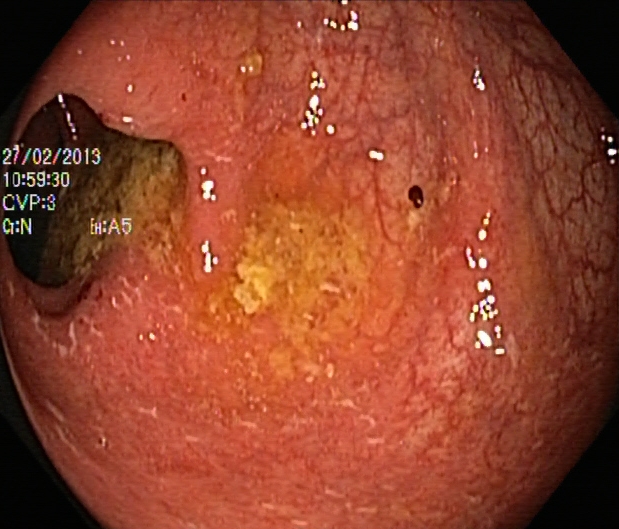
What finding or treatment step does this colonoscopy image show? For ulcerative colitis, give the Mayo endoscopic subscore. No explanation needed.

ulcerative colitis, Mayo endoscopic subscore 1